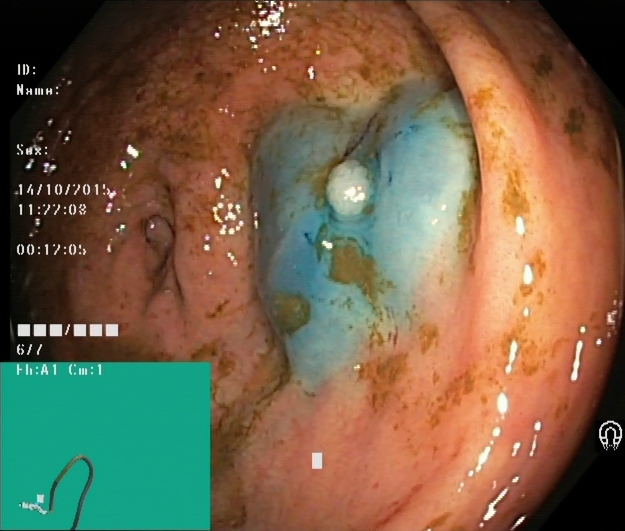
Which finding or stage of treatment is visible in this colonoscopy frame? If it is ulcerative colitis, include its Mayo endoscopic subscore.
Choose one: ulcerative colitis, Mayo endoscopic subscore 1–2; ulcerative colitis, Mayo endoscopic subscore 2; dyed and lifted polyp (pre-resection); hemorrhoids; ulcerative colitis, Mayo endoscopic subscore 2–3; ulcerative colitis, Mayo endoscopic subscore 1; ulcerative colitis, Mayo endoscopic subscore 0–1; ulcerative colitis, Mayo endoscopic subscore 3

dyed and lifted polyp (pre-resection)